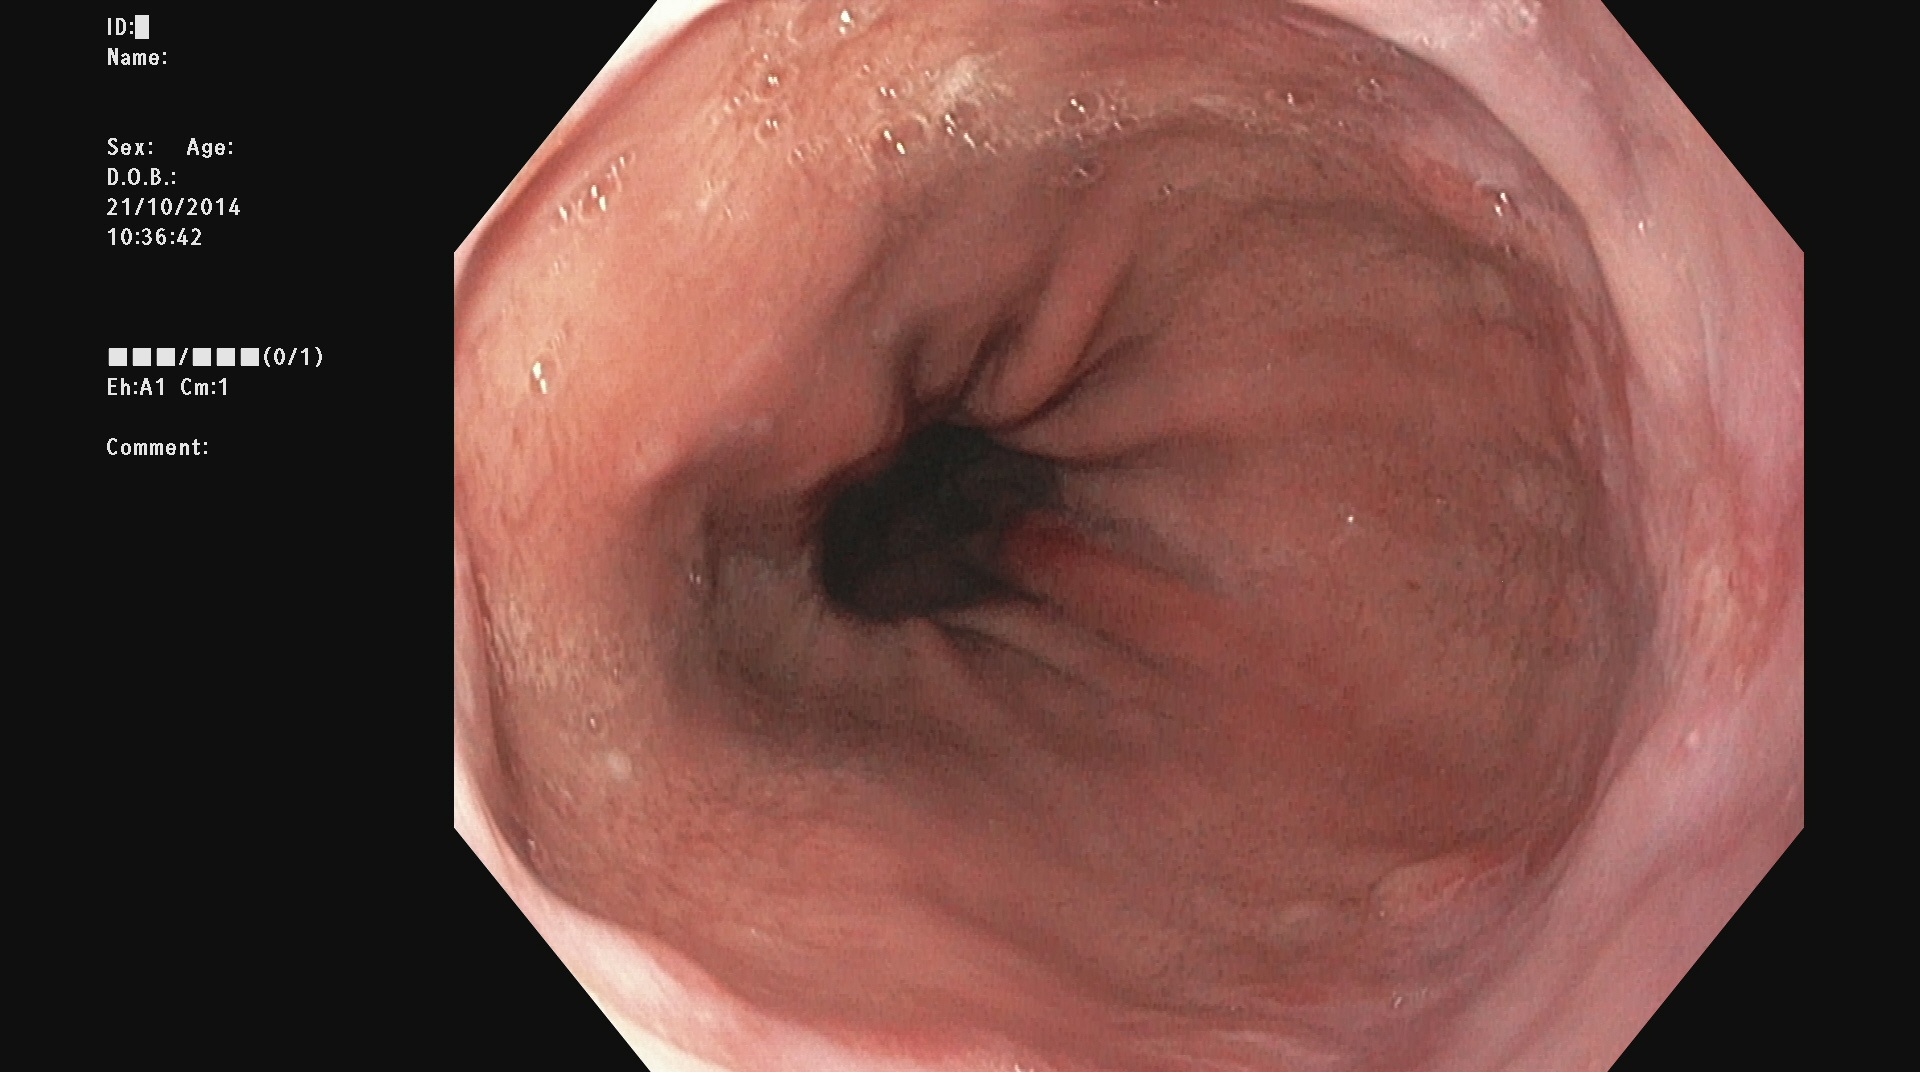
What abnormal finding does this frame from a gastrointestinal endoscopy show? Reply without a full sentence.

esophagitis